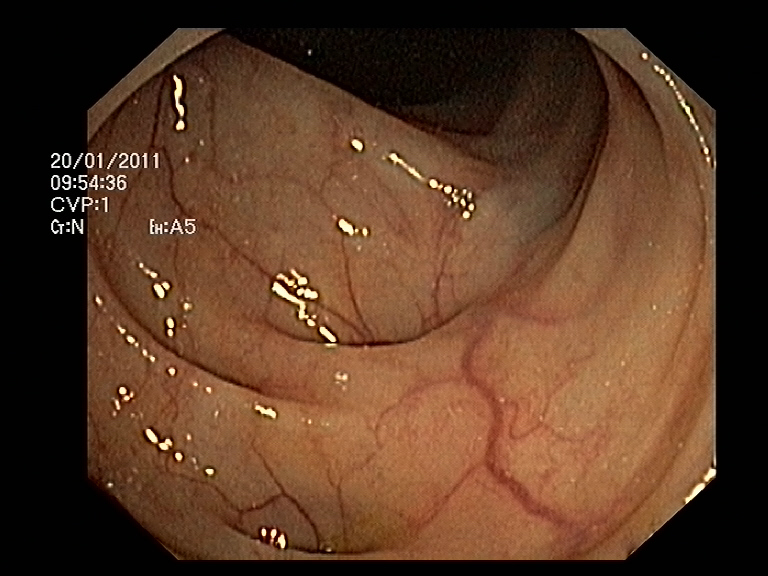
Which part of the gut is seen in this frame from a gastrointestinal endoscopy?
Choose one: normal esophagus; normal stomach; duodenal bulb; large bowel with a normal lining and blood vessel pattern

large bowel with a normal lining and blood vessel pattern